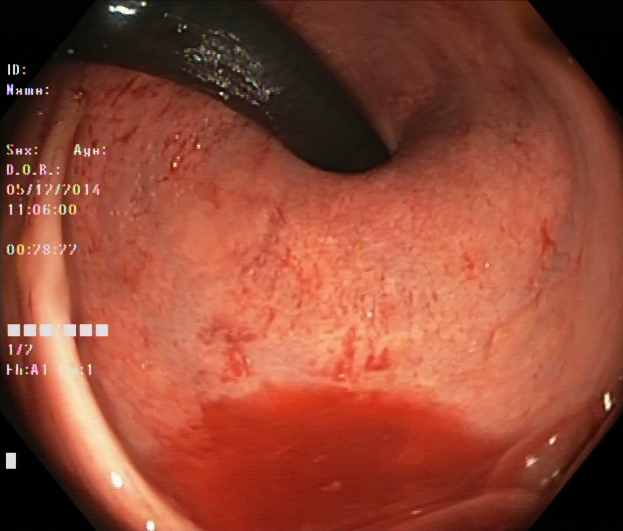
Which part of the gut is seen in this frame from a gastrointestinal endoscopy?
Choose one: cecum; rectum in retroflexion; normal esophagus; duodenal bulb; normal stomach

rectum in retroflexion